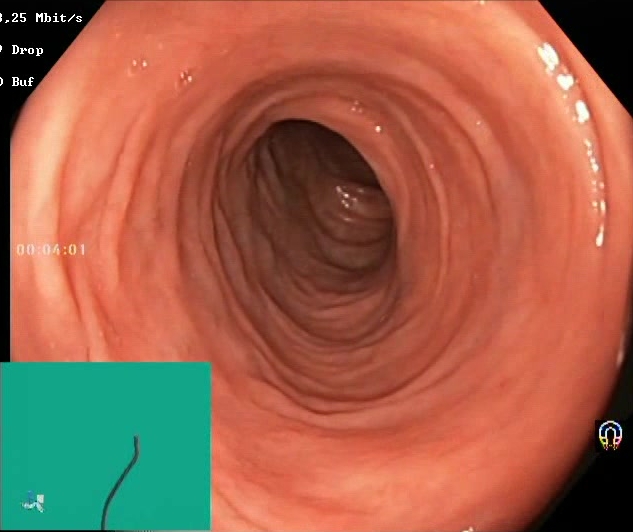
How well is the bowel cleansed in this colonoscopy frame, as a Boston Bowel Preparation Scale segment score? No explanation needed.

Boston Bowel Preparation Scale score 2–3 (adequate preparation)